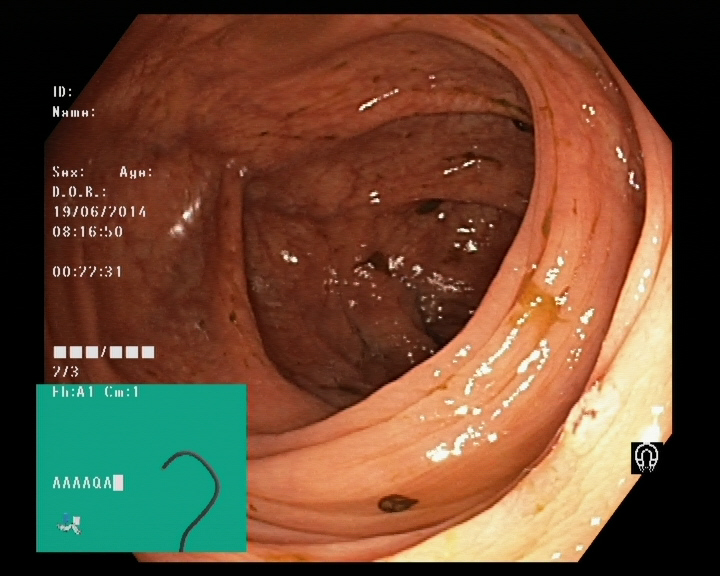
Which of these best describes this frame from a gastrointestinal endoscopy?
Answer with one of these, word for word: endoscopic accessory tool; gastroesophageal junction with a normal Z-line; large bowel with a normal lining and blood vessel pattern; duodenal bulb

large bowel with a normal lining and blood vessel pattern